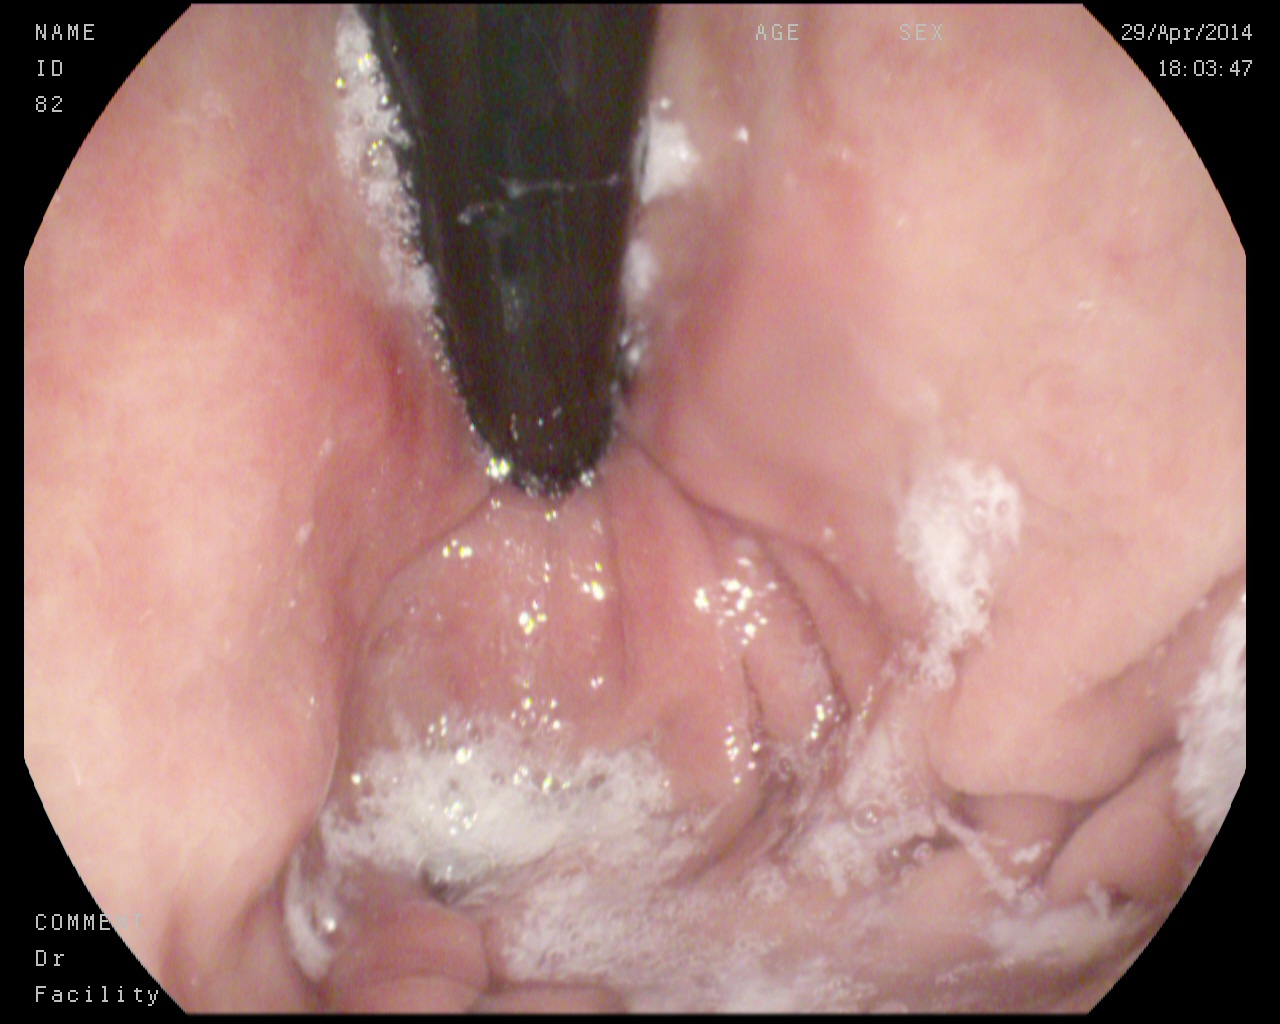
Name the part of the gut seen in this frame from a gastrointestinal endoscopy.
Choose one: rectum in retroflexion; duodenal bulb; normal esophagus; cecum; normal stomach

normal stomach